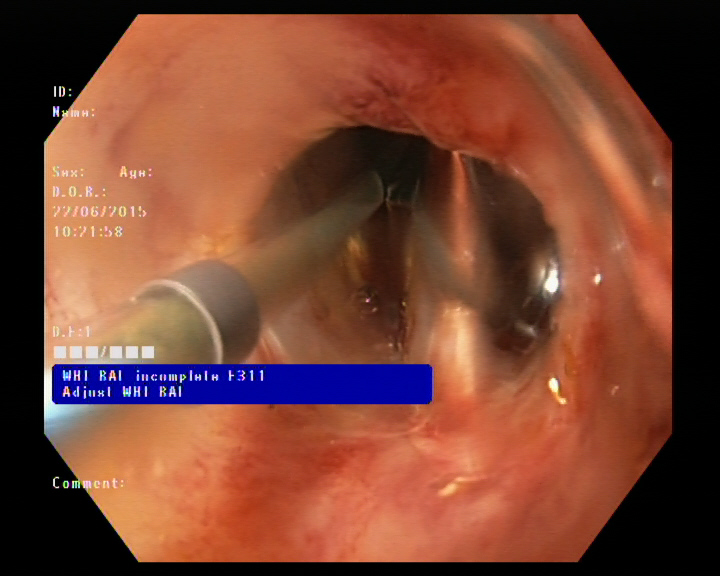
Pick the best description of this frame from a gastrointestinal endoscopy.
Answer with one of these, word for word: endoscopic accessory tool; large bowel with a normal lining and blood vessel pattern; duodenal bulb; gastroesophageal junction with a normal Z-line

endoscopic accessory tool